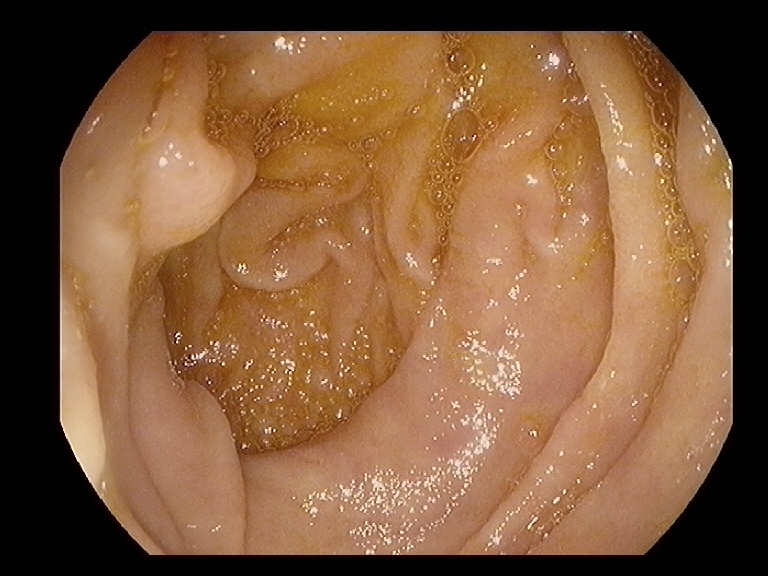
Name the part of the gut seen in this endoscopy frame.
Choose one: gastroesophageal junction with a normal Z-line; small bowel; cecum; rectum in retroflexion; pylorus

small bowel